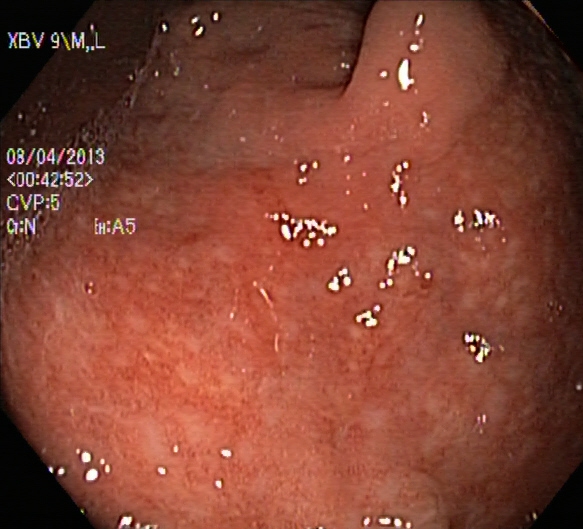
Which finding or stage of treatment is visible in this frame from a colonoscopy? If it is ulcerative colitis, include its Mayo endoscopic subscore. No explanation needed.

ulcerative colitis, Mayo endoscopic subscore 2